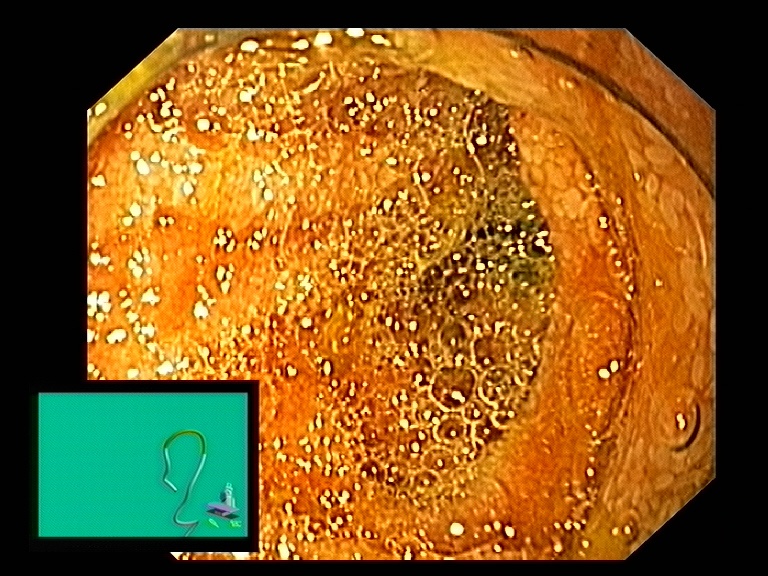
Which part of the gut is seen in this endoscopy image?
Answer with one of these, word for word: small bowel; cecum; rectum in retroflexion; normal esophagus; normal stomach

small bowel